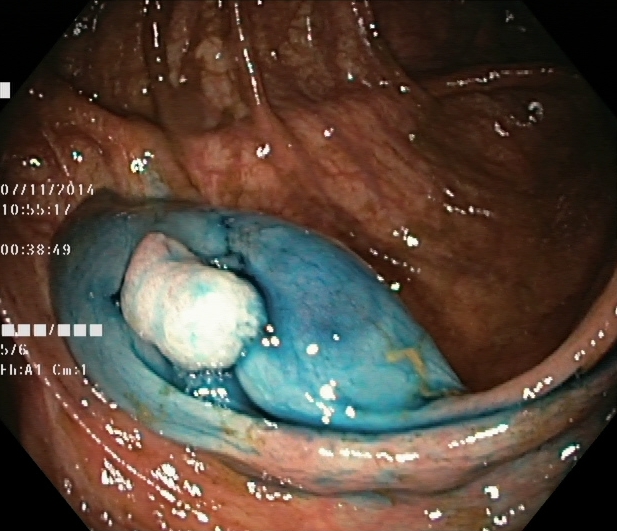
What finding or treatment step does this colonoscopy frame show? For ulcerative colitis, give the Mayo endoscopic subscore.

dyed and lifted polyp (pre-resection)